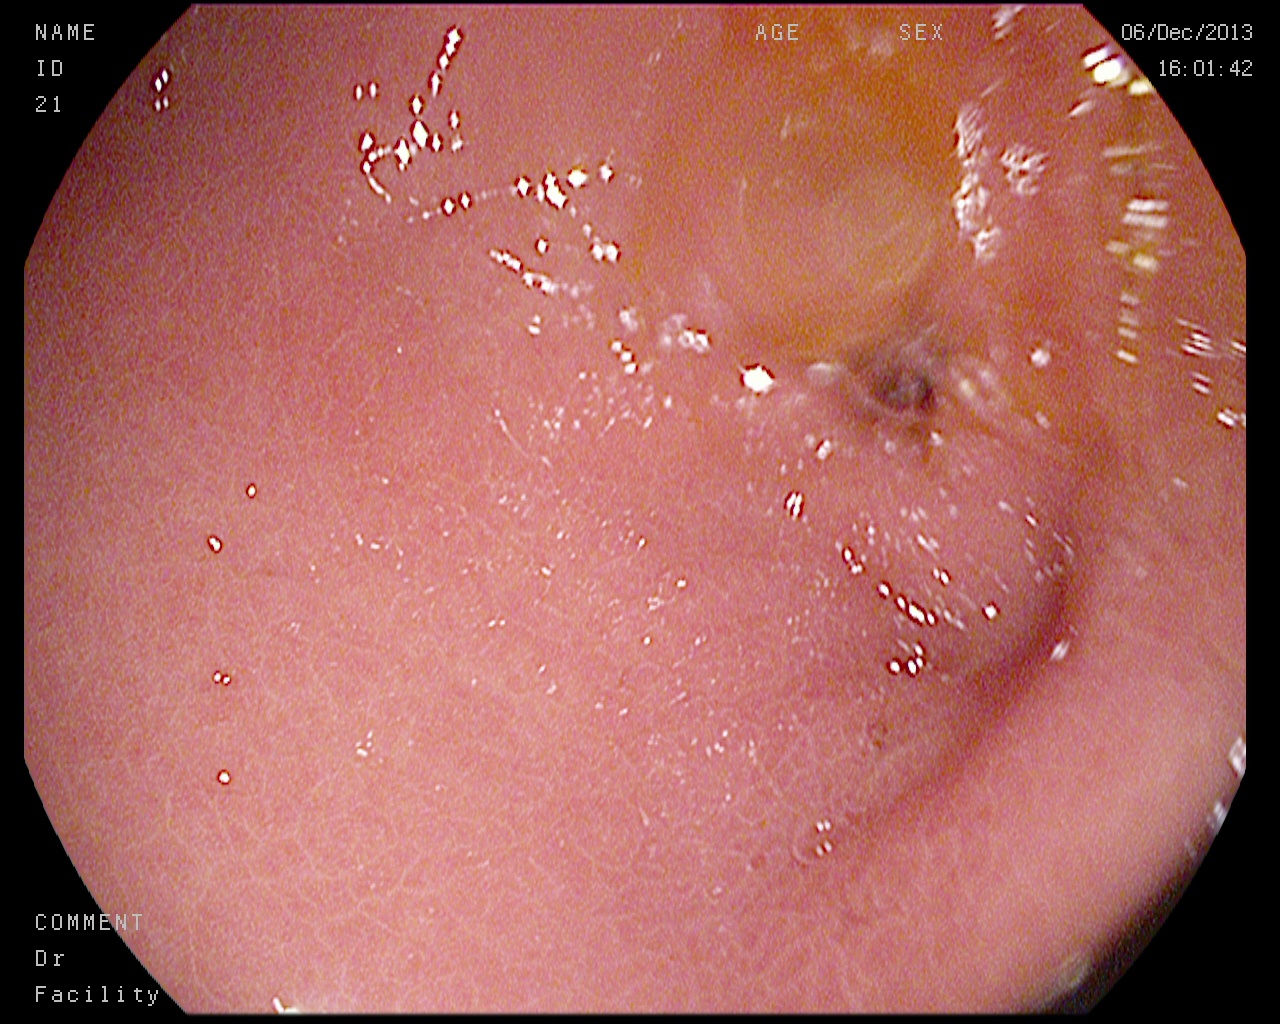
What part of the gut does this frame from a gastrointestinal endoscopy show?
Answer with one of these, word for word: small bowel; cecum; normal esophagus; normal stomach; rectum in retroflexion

normal stomach